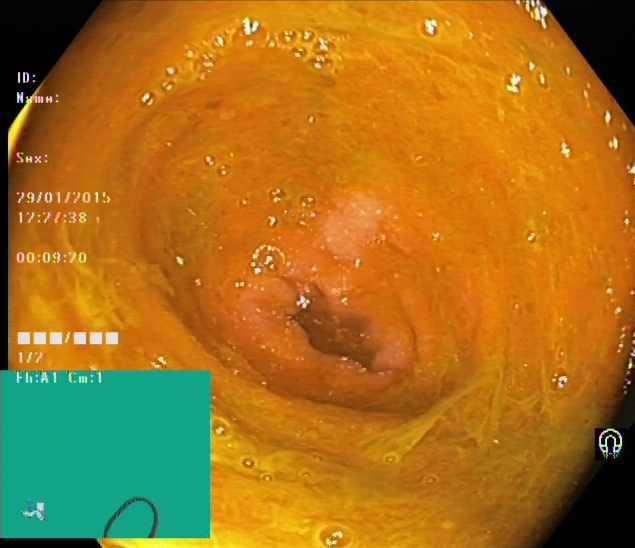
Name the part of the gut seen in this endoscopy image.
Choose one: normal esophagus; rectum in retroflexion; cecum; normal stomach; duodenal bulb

cecum